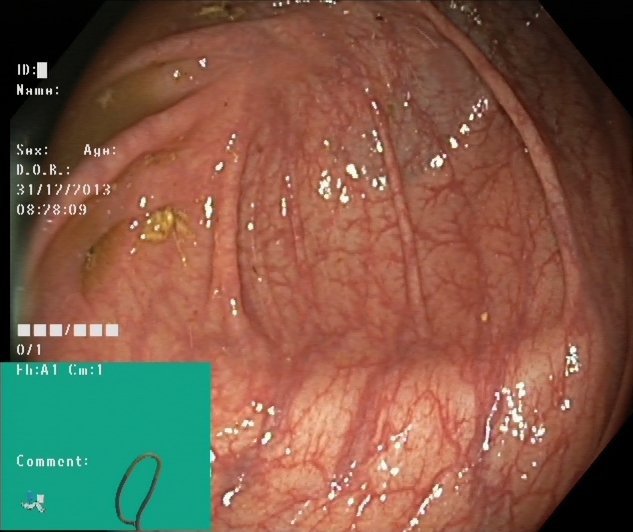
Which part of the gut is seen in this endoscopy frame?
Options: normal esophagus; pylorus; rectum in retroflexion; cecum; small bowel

cecum